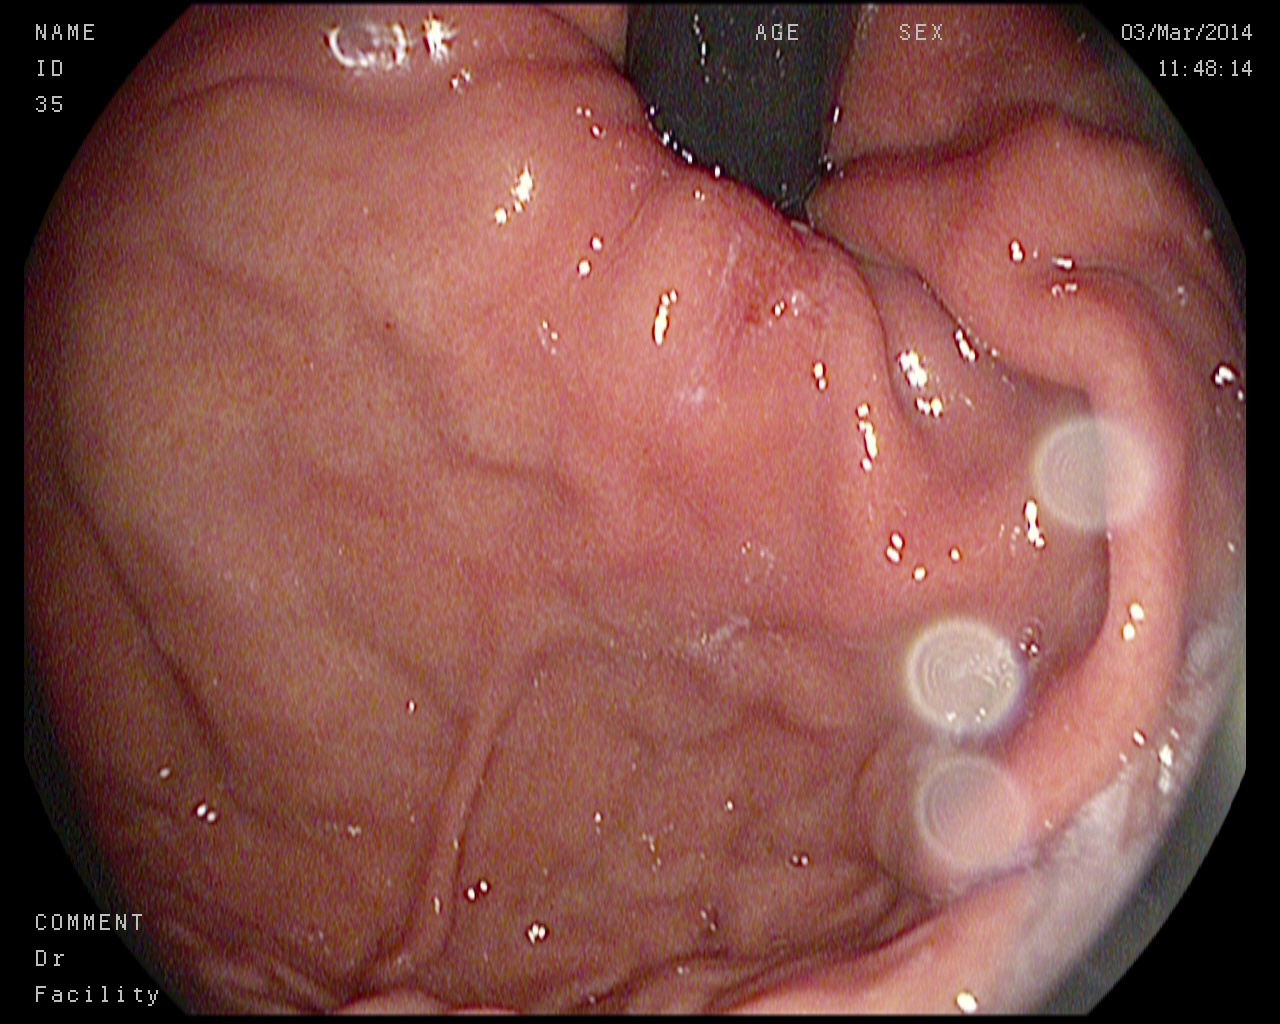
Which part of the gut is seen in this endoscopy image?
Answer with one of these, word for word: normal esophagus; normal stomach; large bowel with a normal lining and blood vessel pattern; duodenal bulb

normal stomach